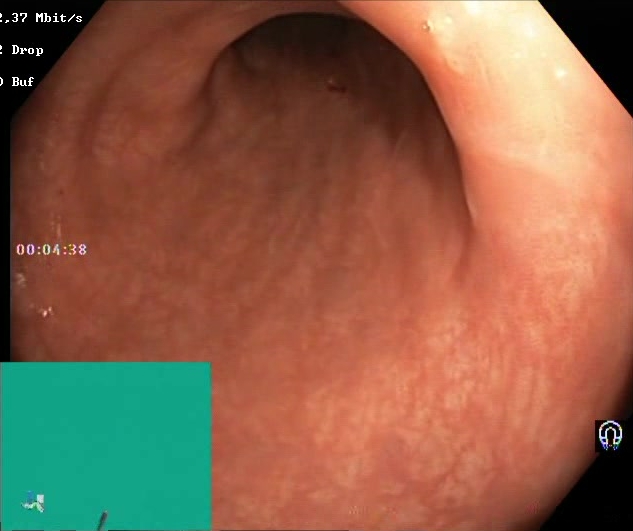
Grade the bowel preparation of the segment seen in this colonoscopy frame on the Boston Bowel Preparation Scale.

Boston Bowel Preparation Scale score 2–3 (adequate preparation)